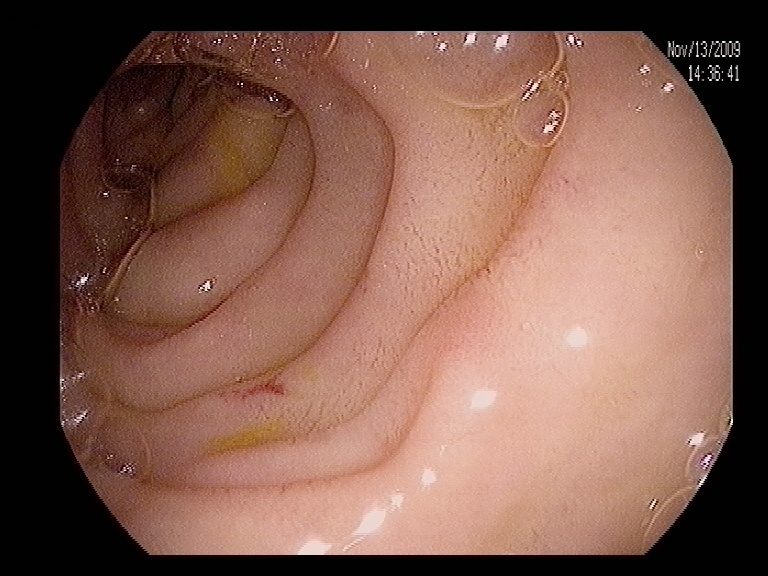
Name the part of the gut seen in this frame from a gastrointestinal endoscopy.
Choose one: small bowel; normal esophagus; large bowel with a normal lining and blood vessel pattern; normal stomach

small bowel